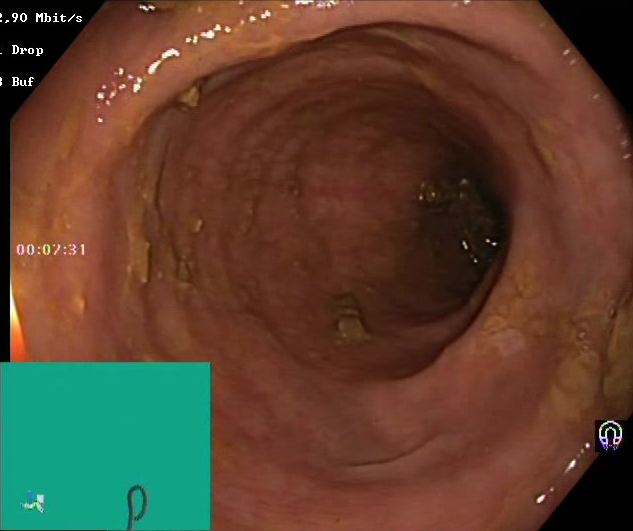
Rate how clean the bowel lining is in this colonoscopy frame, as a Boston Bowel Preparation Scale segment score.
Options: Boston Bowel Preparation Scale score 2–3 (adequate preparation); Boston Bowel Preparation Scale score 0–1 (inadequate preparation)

Boston Bowel Preparation Scale score 2–3 (adequate preparation)